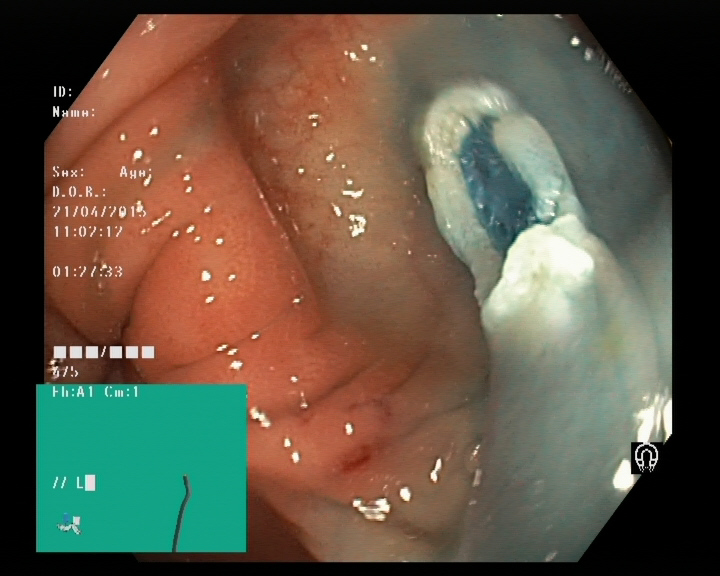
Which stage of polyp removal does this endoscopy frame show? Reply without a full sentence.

dyed resection margin (post-polypectomy)